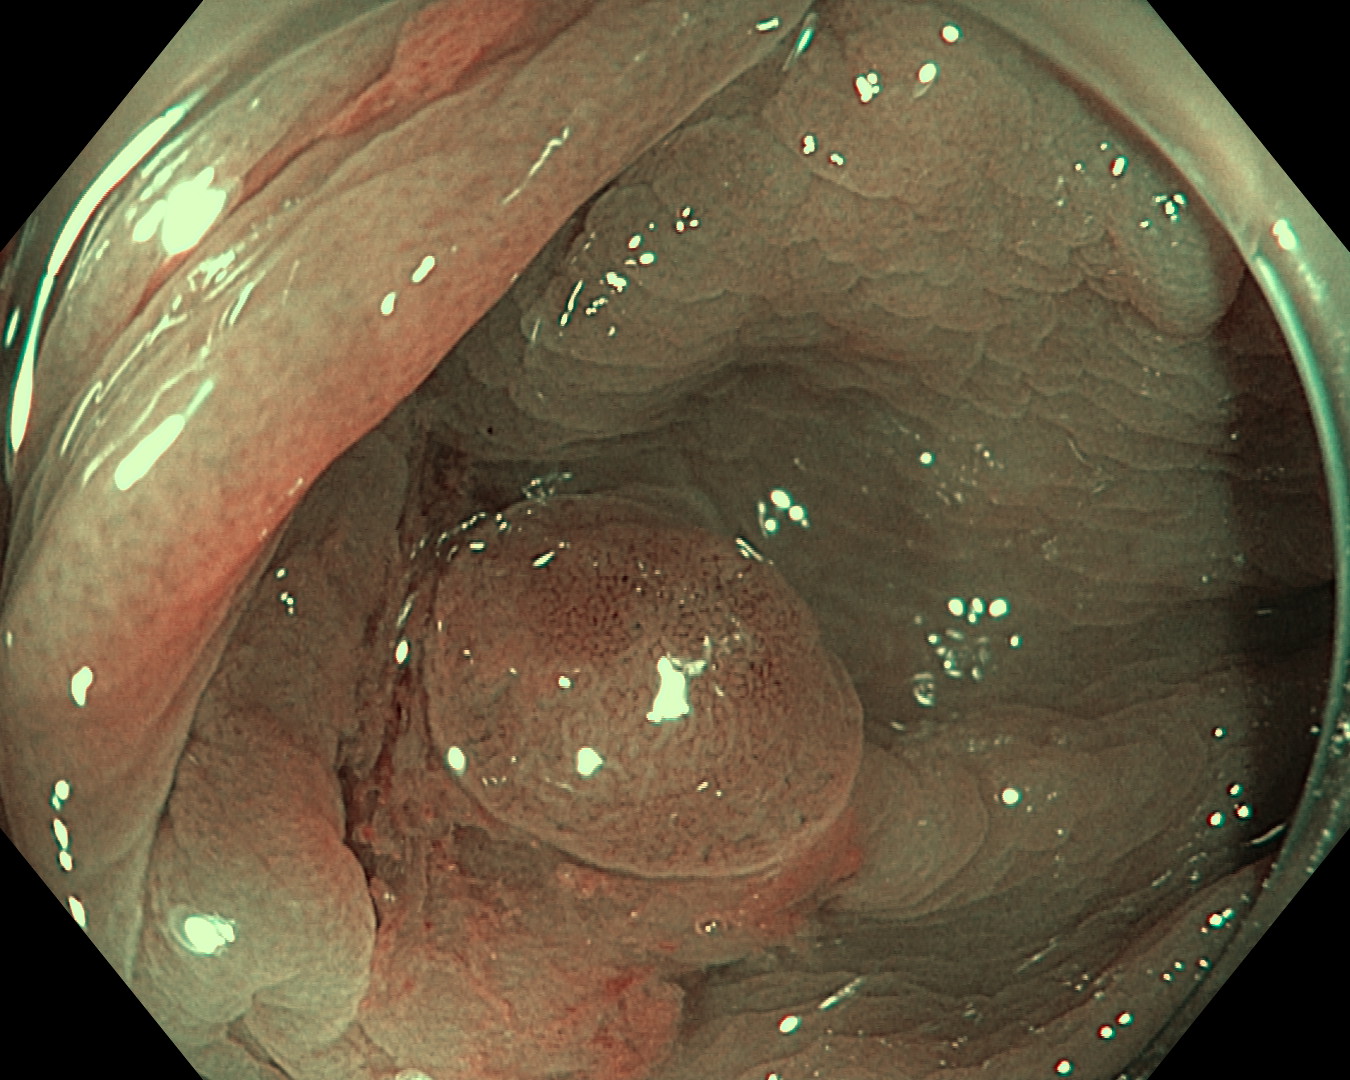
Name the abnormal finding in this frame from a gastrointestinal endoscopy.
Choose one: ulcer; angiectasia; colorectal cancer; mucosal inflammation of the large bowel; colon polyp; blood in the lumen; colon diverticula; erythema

colon polyp